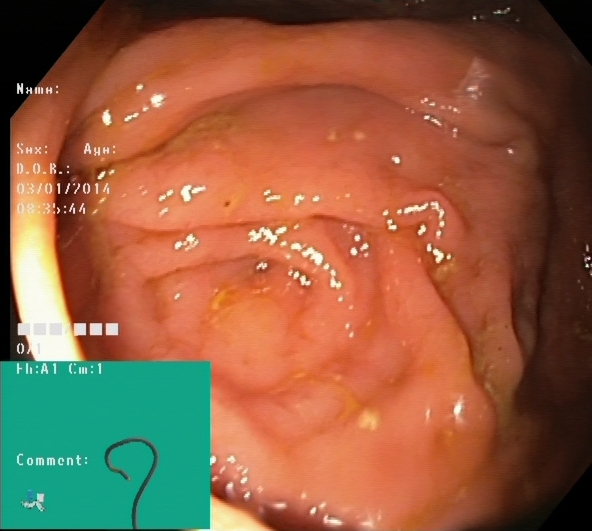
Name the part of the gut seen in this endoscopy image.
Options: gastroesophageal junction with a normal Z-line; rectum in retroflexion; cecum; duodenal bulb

cecum